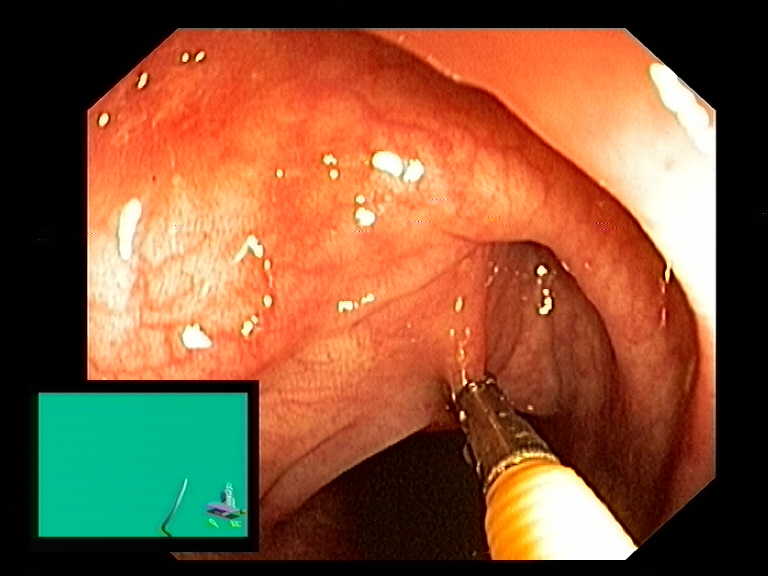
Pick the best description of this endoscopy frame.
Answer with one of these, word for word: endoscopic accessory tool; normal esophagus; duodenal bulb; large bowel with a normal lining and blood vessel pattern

endoscopic accessory tool